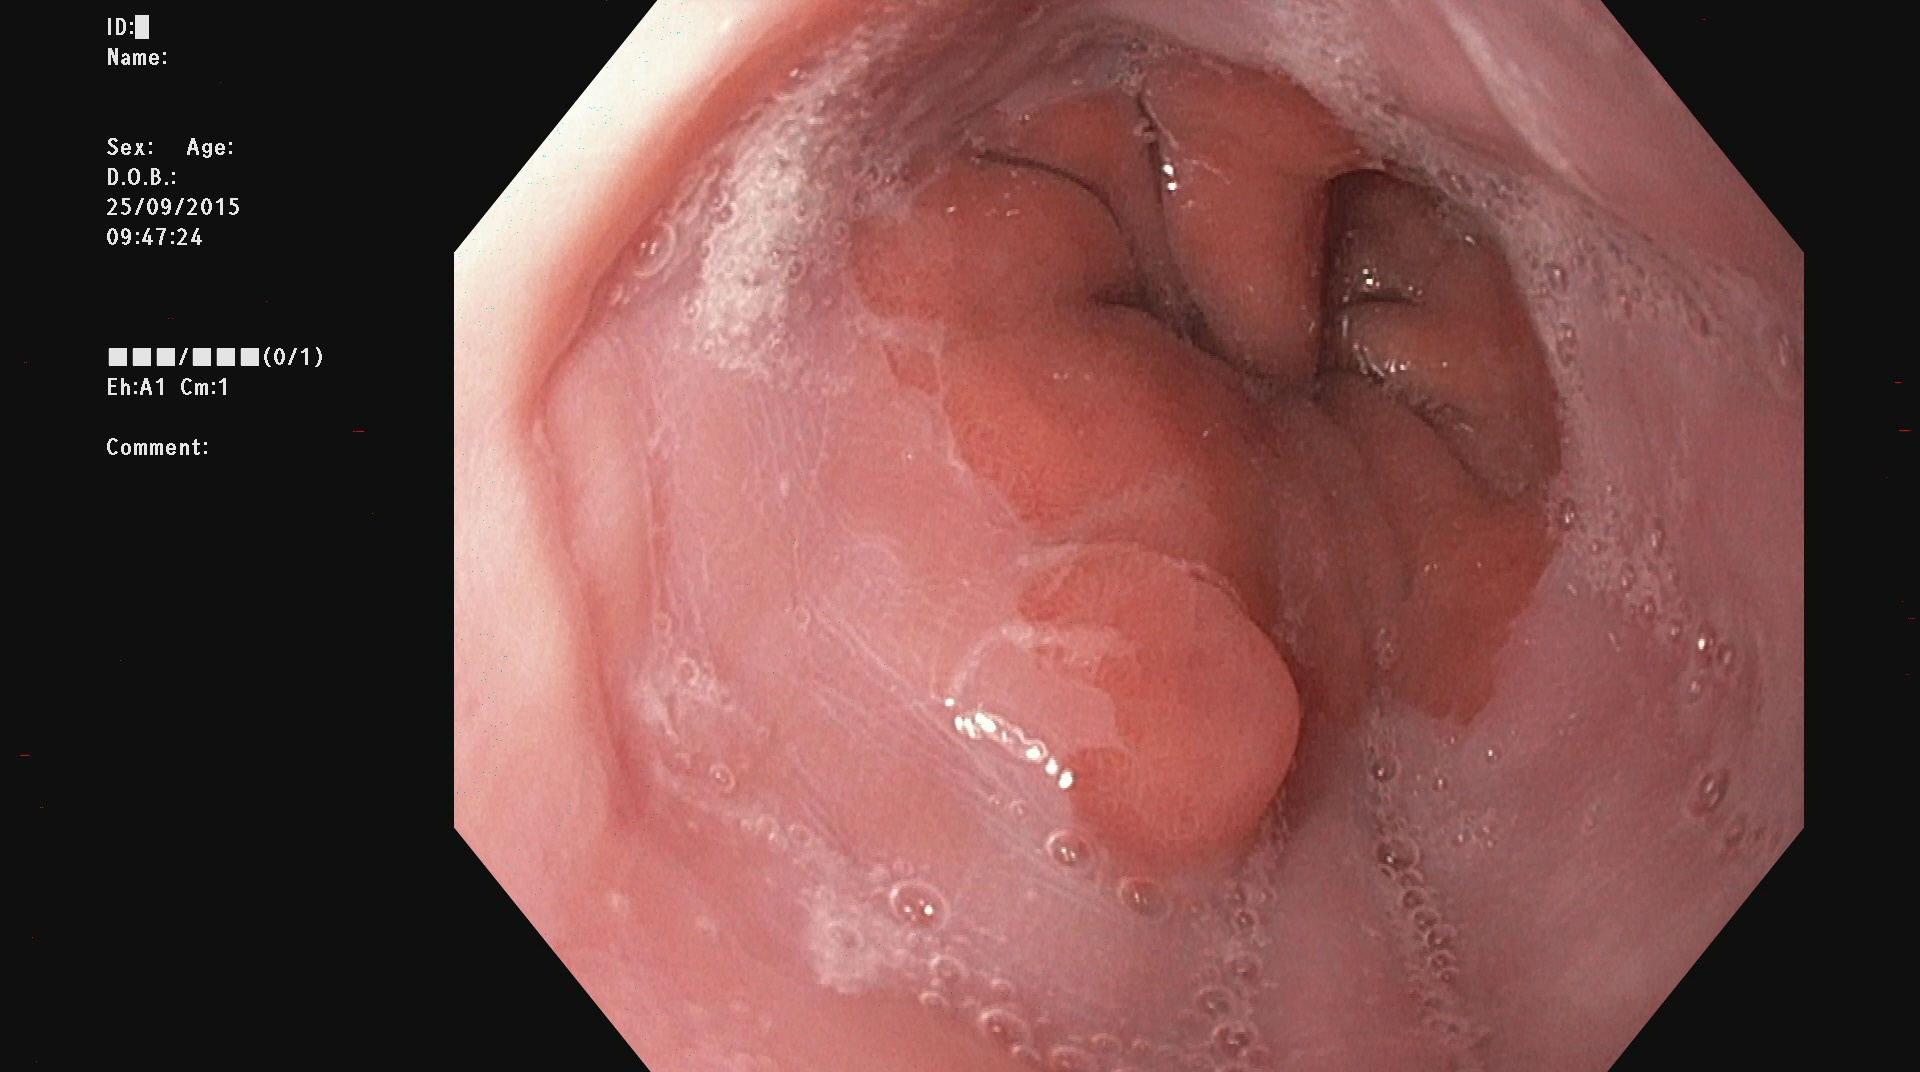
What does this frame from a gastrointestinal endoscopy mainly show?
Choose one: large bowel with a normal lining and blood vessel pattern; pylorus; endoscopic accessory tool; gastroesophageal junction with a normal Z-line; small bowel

gastroesophageal junction with a normal Z-line